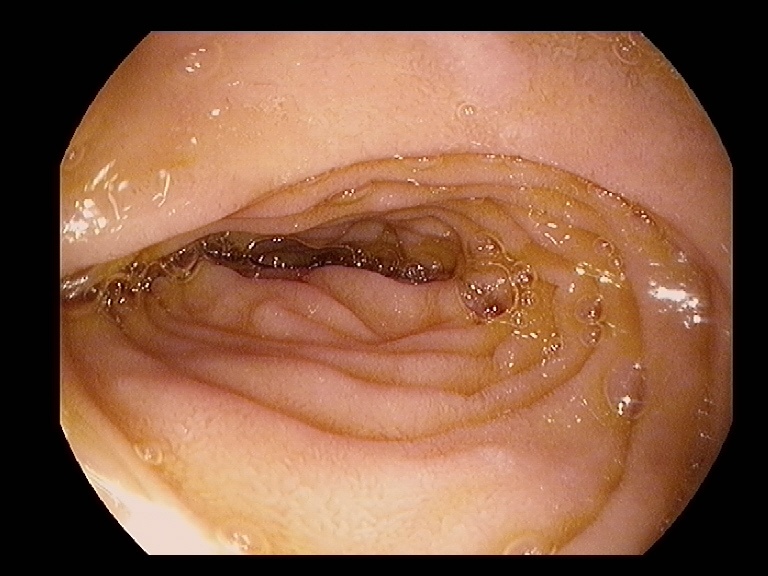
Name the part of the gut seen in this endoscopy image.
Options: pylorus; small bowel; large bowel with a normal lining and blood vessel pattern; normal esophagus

small bowel